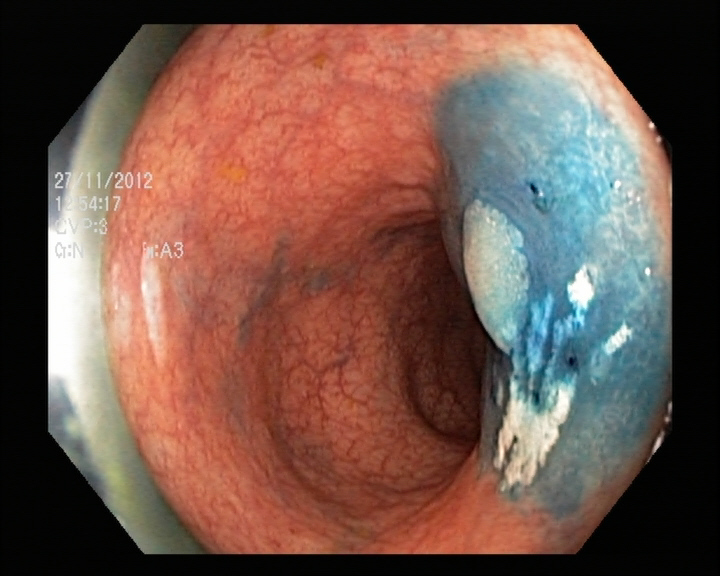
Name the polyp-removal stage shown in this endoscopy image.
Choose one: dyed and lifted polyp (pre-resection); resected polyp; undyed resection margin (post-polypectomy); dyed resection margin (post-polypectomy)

dyed and lifted polyp (pre-resection)